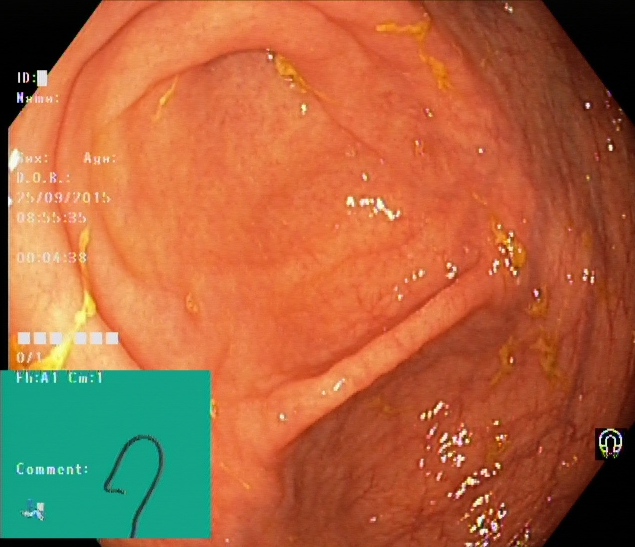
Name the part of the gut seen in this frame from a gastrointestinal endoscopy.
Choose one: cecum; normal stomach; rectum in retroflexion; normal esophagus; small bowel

cecum